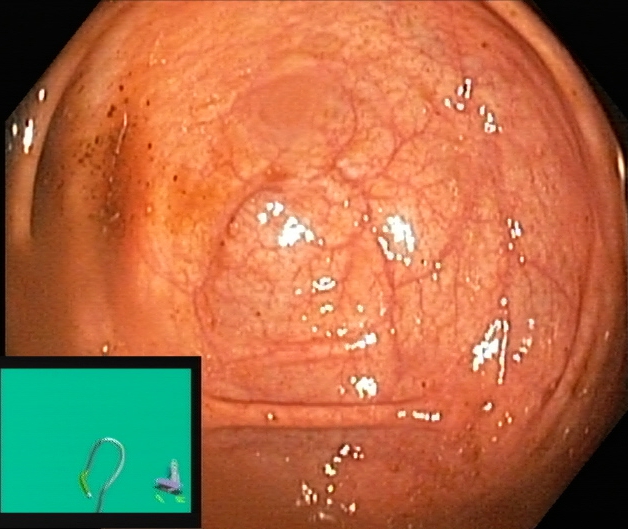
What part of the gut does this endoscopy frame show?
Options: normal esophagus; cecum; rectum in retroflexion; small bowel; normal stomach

cecum